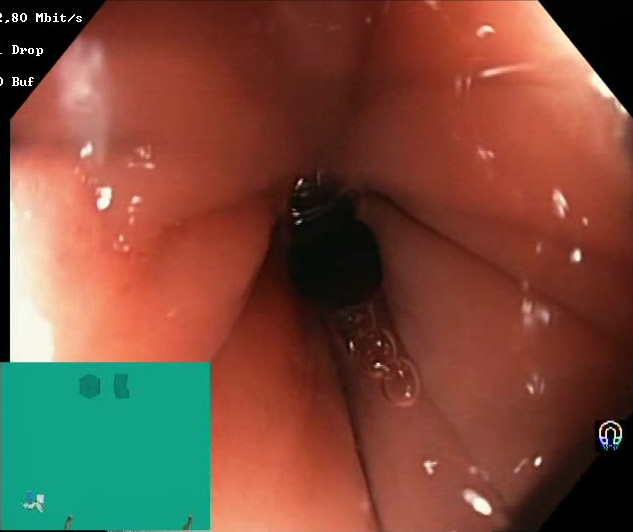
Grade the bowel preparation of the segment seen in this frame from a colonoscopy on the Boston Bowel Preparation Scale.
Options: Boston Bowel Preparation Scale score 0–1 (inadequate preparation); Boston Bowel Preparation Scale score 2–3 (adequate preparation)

Boston Bowel Preparation Scale score 2–3 (adequate preparation)